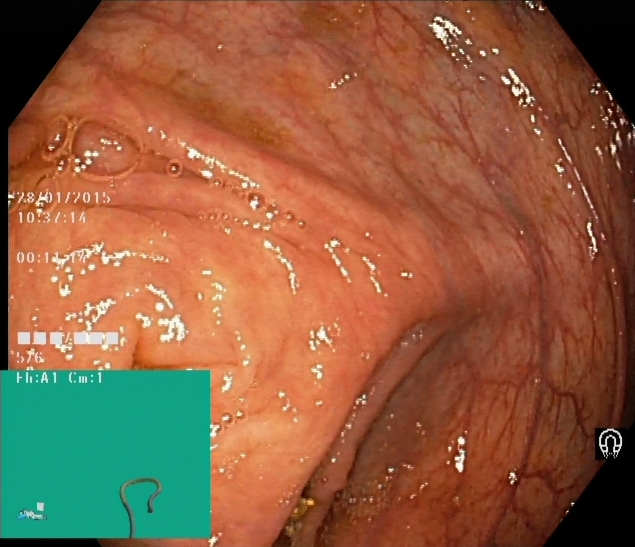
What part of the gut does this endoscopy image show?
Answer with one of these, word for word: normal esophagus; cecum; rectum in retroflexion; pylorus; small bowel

cecum